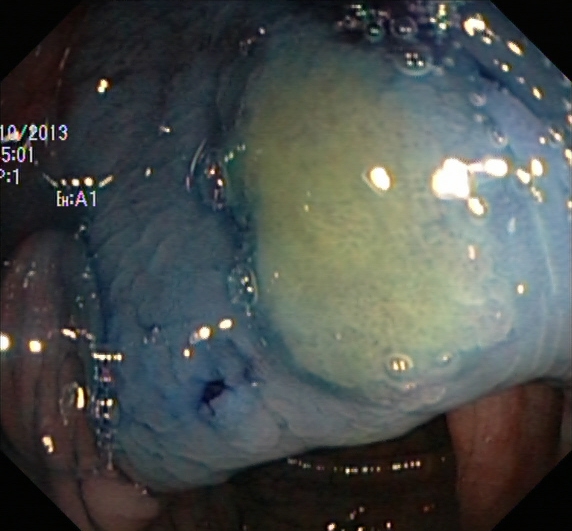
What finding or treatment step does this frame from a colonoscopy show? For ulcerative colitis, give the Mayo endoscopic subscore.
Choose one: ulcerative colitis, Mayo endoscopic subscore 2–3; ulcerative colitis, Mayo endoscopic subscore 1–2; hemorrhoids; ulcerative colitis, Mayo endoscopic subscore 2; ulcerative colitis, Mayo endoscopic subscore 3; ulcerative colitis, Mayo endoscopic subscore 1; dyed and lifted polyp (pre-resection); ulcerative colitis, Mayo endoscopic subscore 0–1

dyed and lifted polyp (pre-resection)